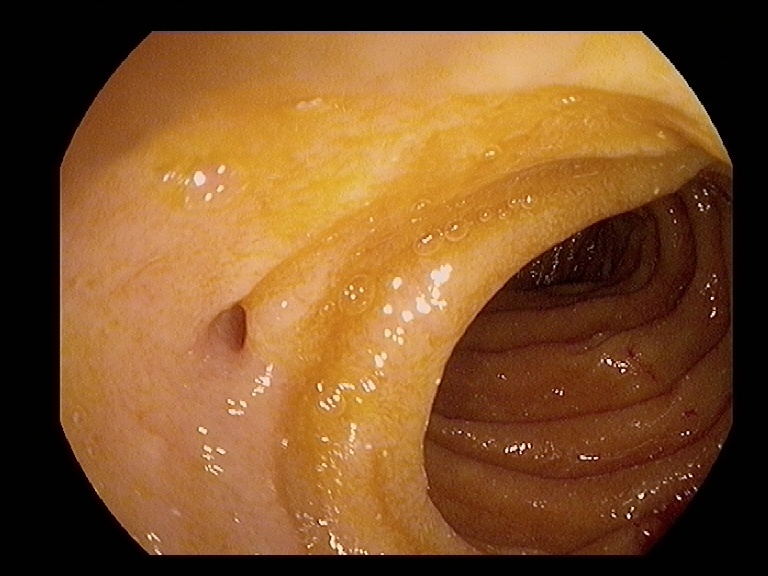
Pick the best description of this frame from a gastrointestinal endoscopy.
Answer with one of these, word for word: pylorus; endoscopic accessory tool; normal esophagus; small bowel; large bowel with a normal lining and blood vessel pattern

small bowel